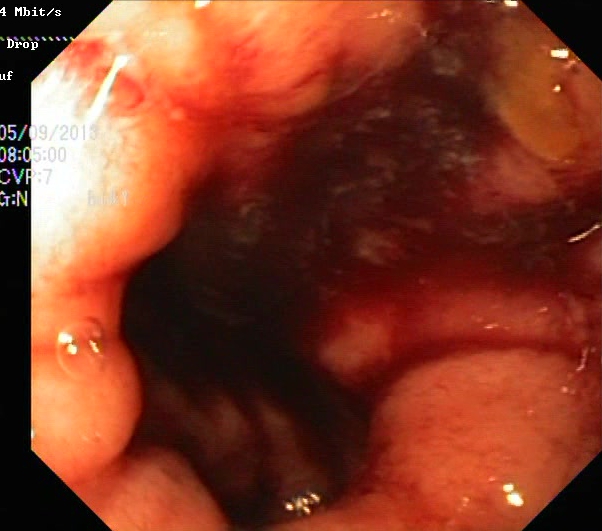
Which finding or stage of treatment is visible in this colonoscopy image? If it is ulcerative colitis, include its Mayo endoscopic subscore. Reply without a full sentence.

ulcerative colitis, Mayo endoscopic subscore 3